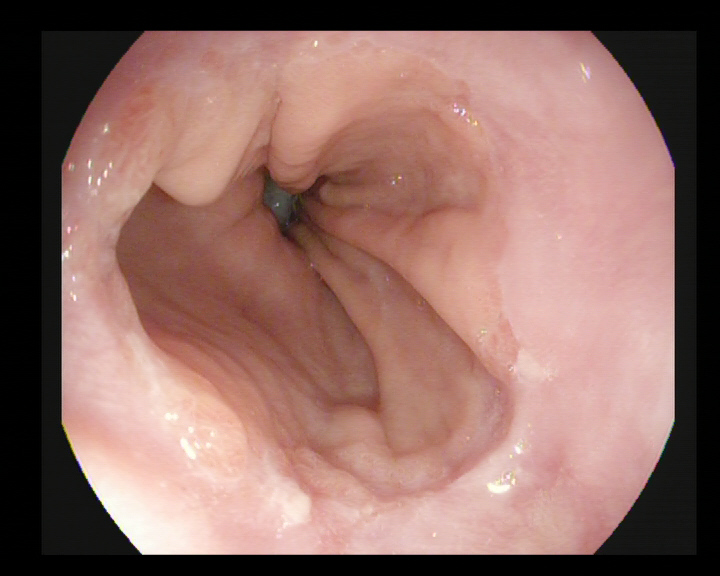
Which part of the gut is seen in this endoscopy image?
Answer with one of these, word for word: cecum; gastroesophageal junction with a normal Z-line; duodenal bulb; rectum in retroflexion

gastroesophageal junction with a normal Z-line